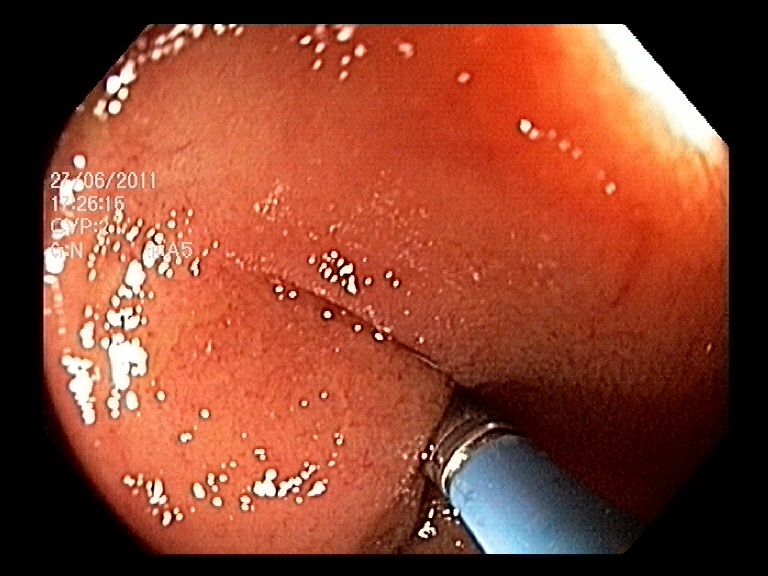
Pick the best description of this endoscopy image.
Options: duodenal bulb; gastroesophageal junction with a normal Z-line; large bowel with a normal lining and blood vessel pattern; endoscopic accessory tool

endoscopic accessory tool